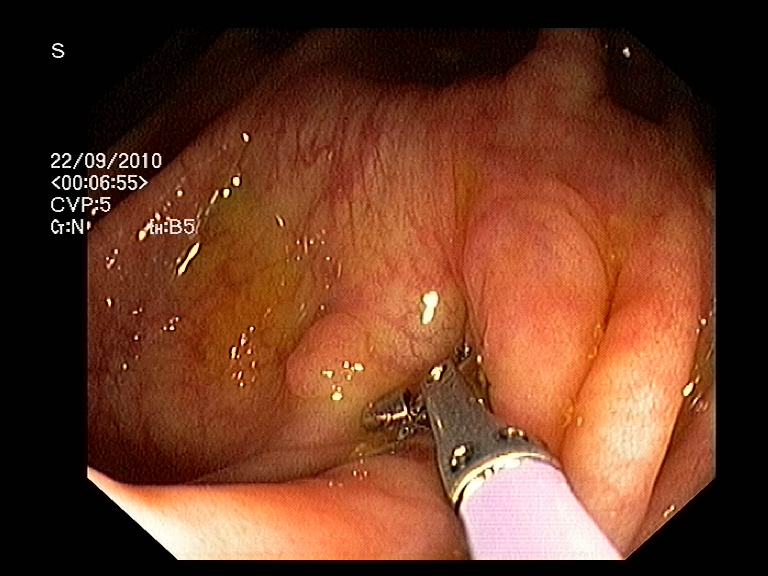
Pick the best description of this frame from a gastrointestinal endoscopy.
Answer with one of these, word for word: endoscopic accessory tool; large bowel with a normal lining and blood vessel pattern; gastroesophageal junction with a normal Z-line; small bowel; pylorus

endoscopic accessory tool